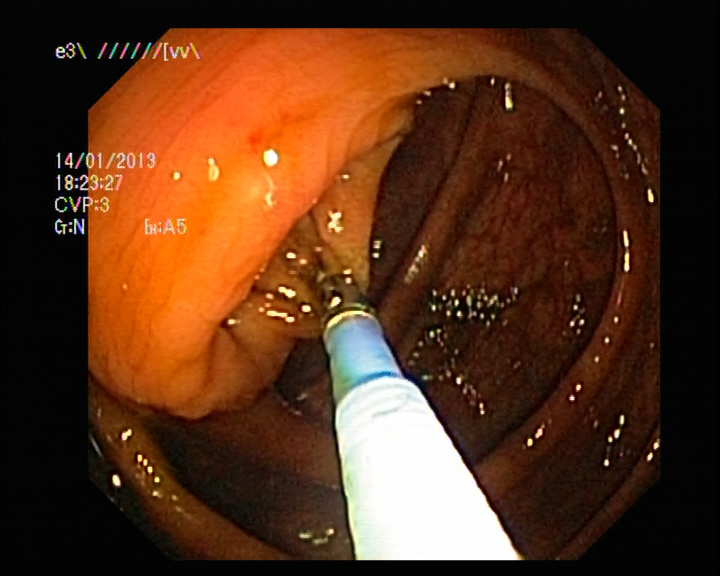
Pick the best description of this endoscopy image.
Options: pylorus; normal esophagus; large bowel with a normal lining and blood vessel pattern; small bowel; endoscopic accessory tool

endoscopic accessory tool